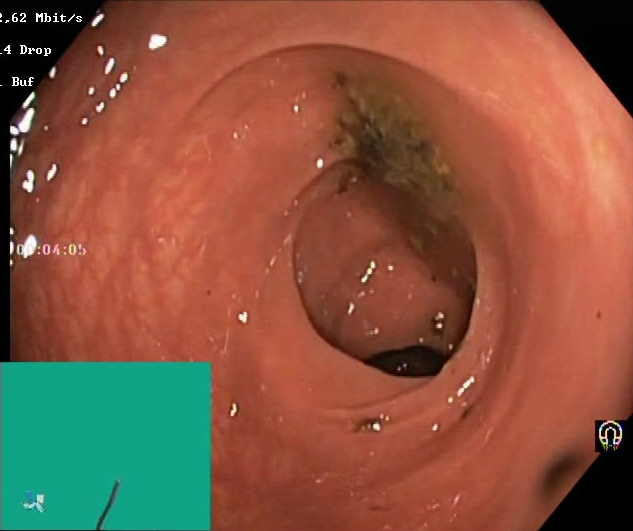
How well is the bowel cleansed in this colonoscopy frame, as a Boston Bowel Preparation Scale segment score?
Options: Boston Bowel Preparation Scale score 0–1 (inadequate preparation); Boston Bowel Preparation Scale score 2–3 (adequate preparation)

Boston Bowel Preparation Scale score 0–1 (inadequate preparation)